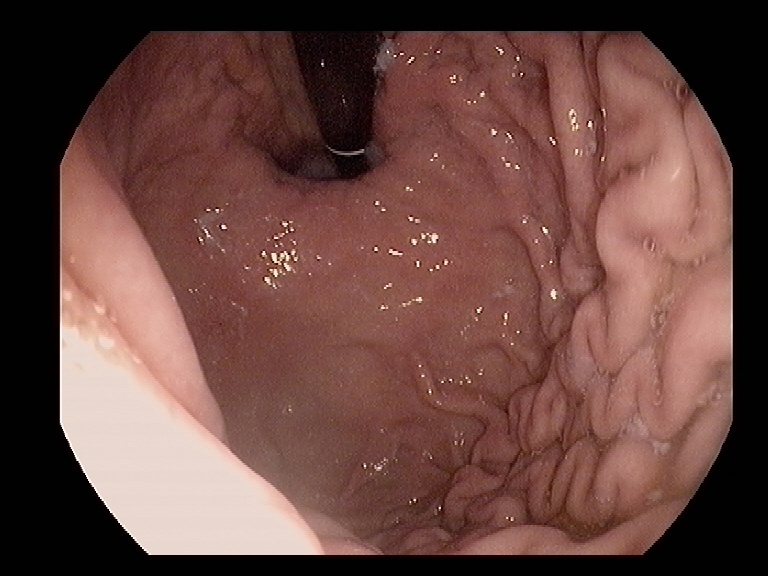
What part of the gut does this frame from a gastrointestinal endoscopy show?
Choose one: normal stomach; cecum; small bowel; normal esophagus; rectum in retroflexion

normal stomach